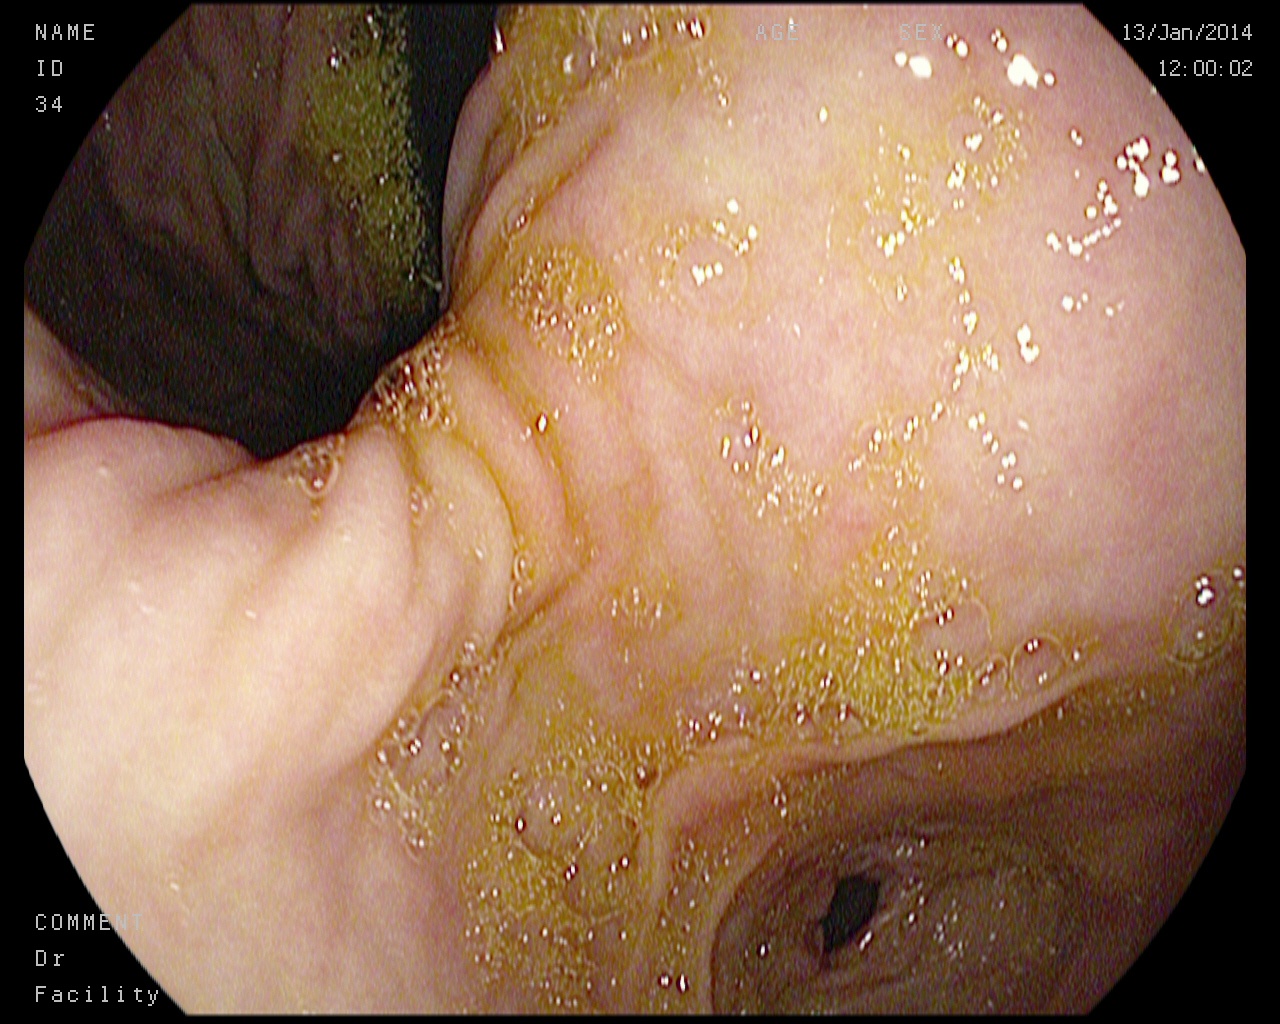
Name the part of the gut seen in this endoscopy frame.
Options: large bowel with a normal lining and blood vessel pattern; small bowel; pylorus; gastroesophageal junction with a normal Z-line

pylorus